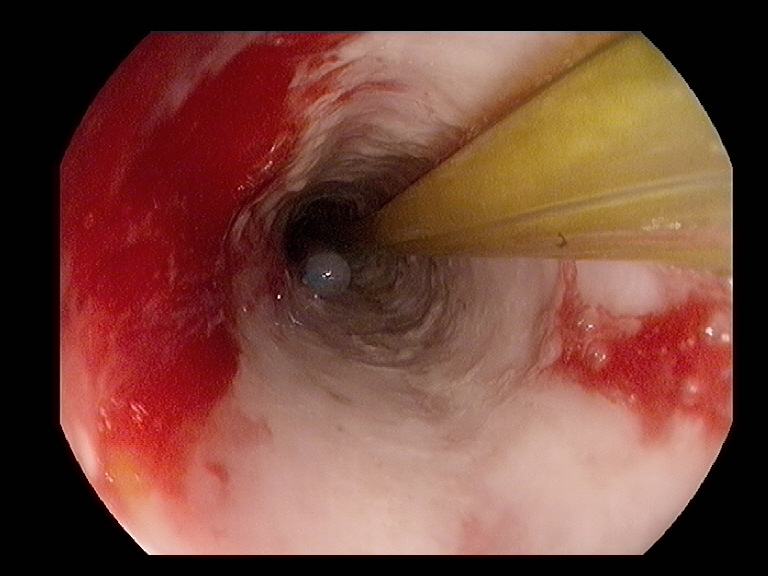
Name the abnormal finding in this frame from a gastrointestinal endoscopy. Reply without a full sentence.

blood in the lumen